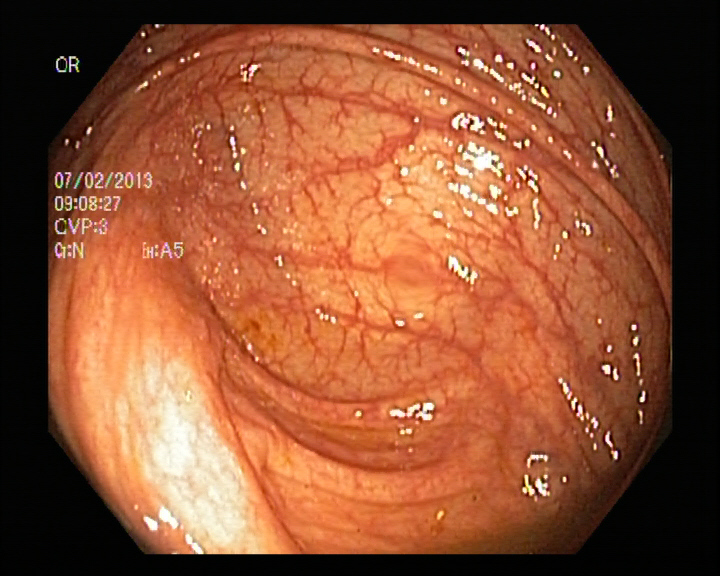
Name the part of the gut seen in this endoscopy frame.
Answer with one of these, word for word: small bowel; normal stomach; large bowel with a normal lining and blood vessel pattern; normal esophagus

large bowel with a normal lining and blood vessel pattern